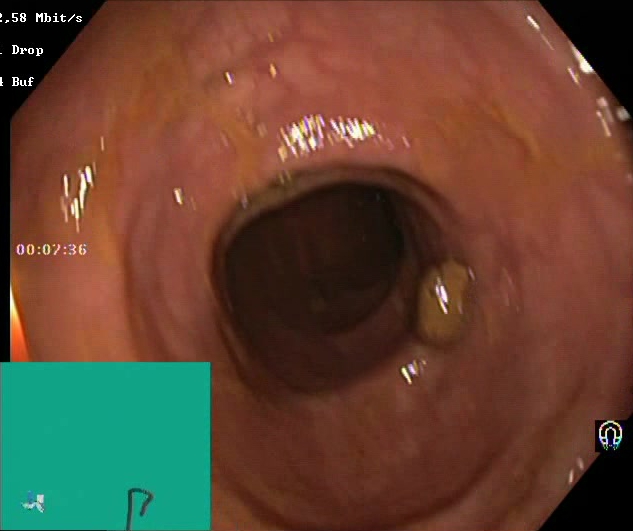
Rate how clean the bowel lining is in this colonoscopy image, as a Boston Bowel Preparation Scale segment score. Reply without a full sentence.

Boston Bowel Preparation Scale score 2–3 (adequate preparation)